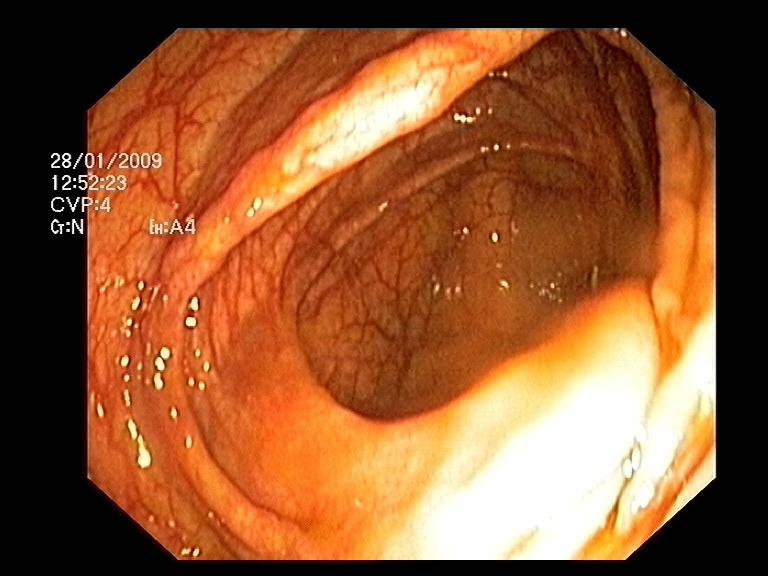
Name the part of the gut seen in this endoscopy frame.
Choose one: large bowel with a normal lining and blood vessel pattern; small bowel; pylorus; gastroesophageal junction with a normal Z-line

large bowel with a normal lining and blood vessel pattern